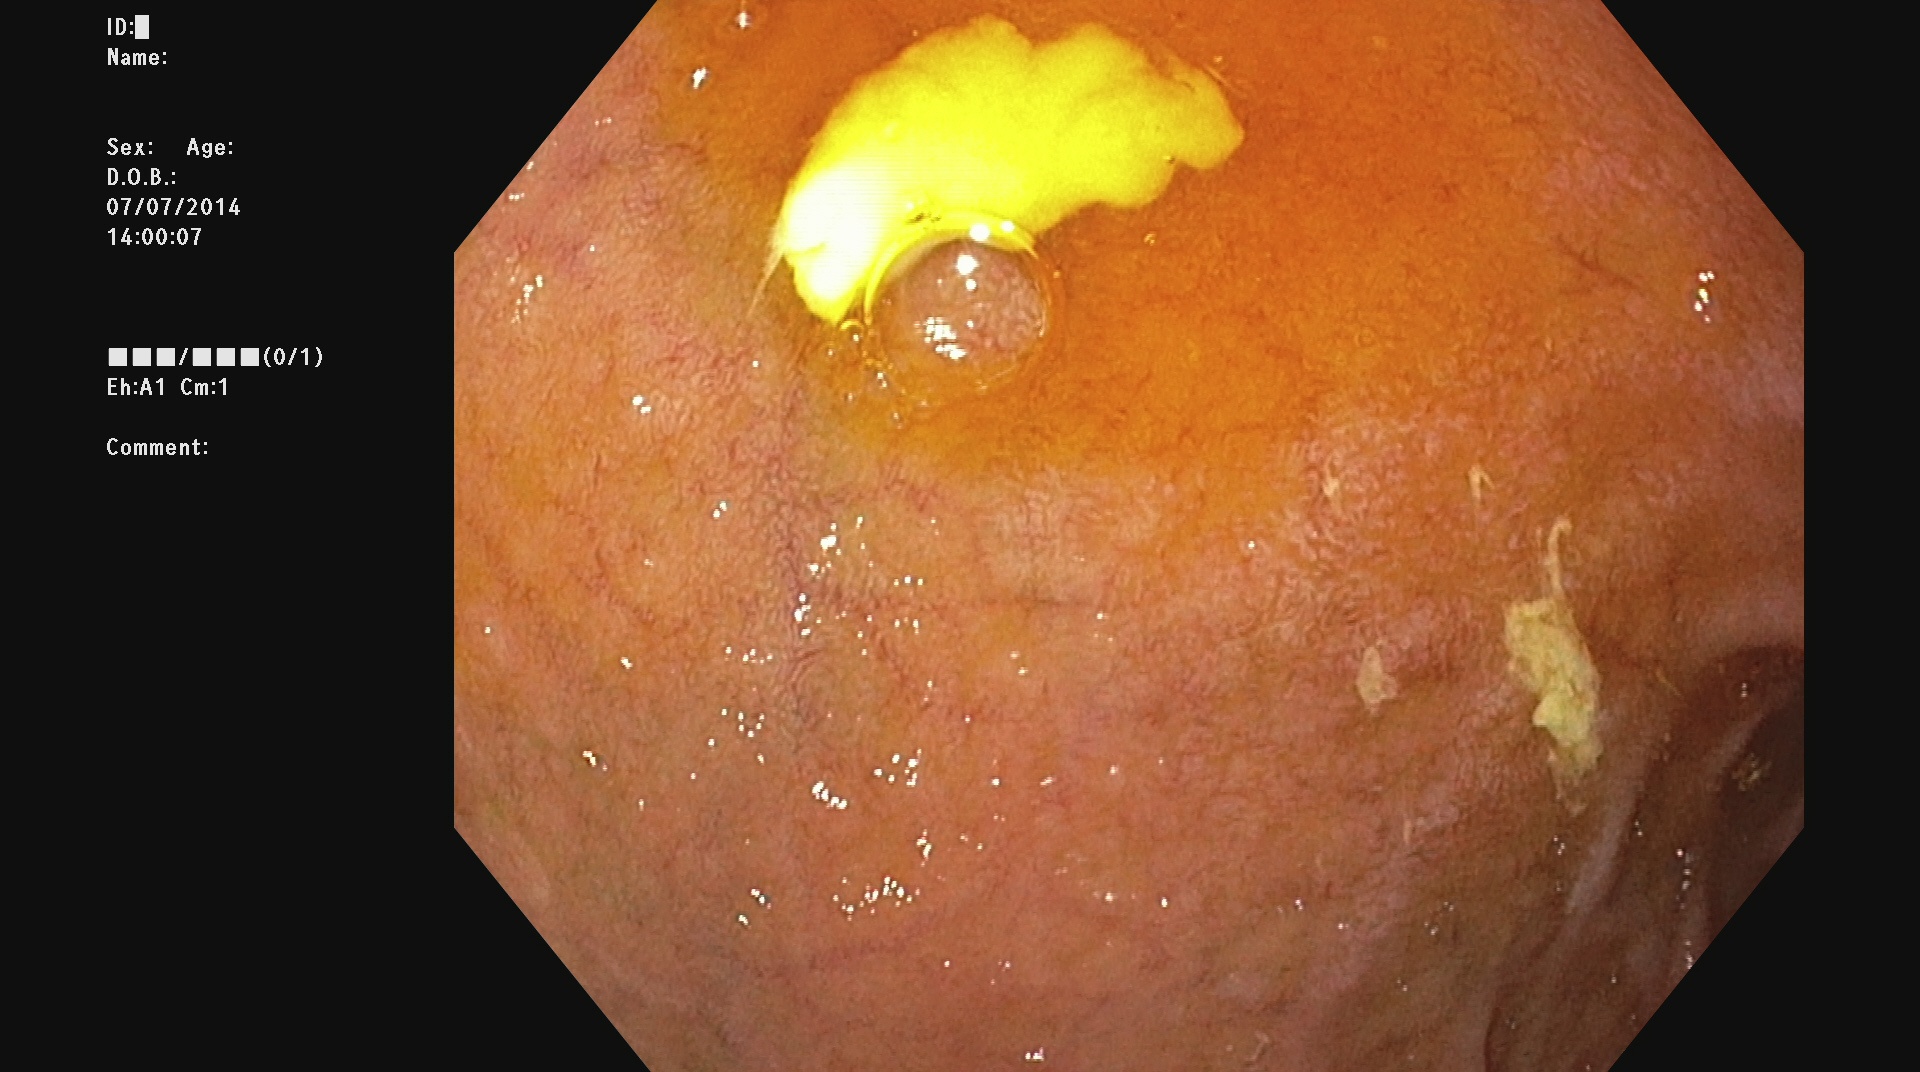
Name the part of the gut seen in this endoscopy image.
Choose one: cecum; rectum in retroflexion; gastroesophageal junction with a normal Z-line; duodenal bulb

duodenal bulb